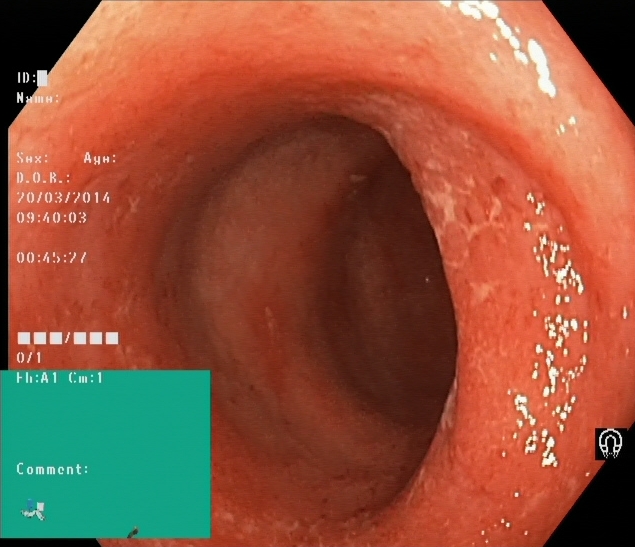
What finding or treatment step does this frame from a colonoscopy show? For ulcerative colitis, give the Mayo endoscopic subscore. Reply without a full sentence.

ulcerative colitis, Mayo endoscopic subscore 2